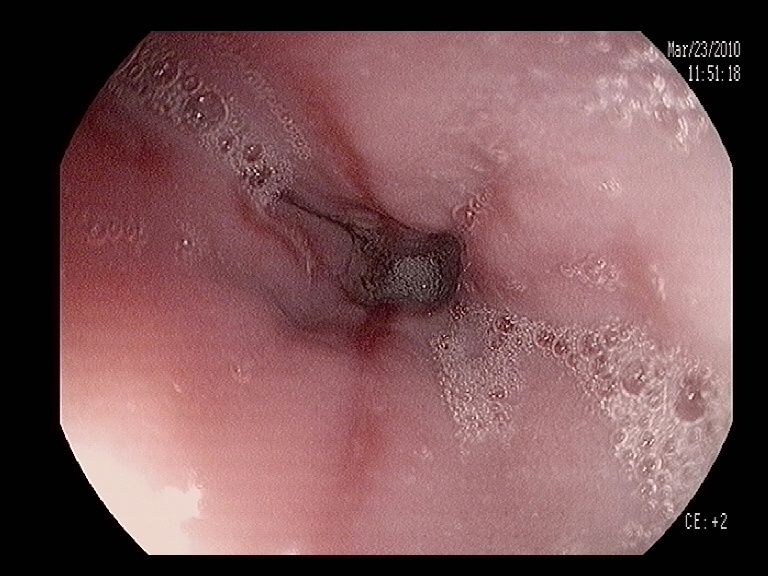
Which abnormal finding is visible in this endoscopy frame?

esophagitis